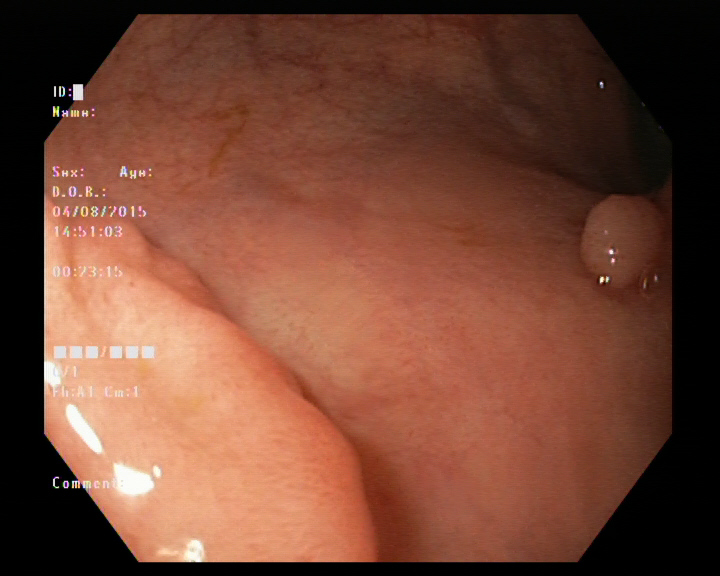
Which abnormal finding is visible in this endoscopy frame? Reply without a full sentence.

colon polyp